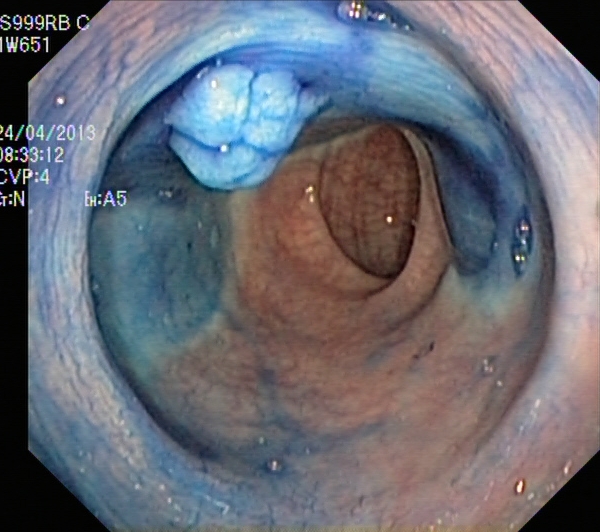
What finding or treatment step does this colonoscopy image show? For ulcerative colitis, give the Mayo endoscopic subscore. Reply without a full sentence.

dyed and lifted polyp (pre-resection)